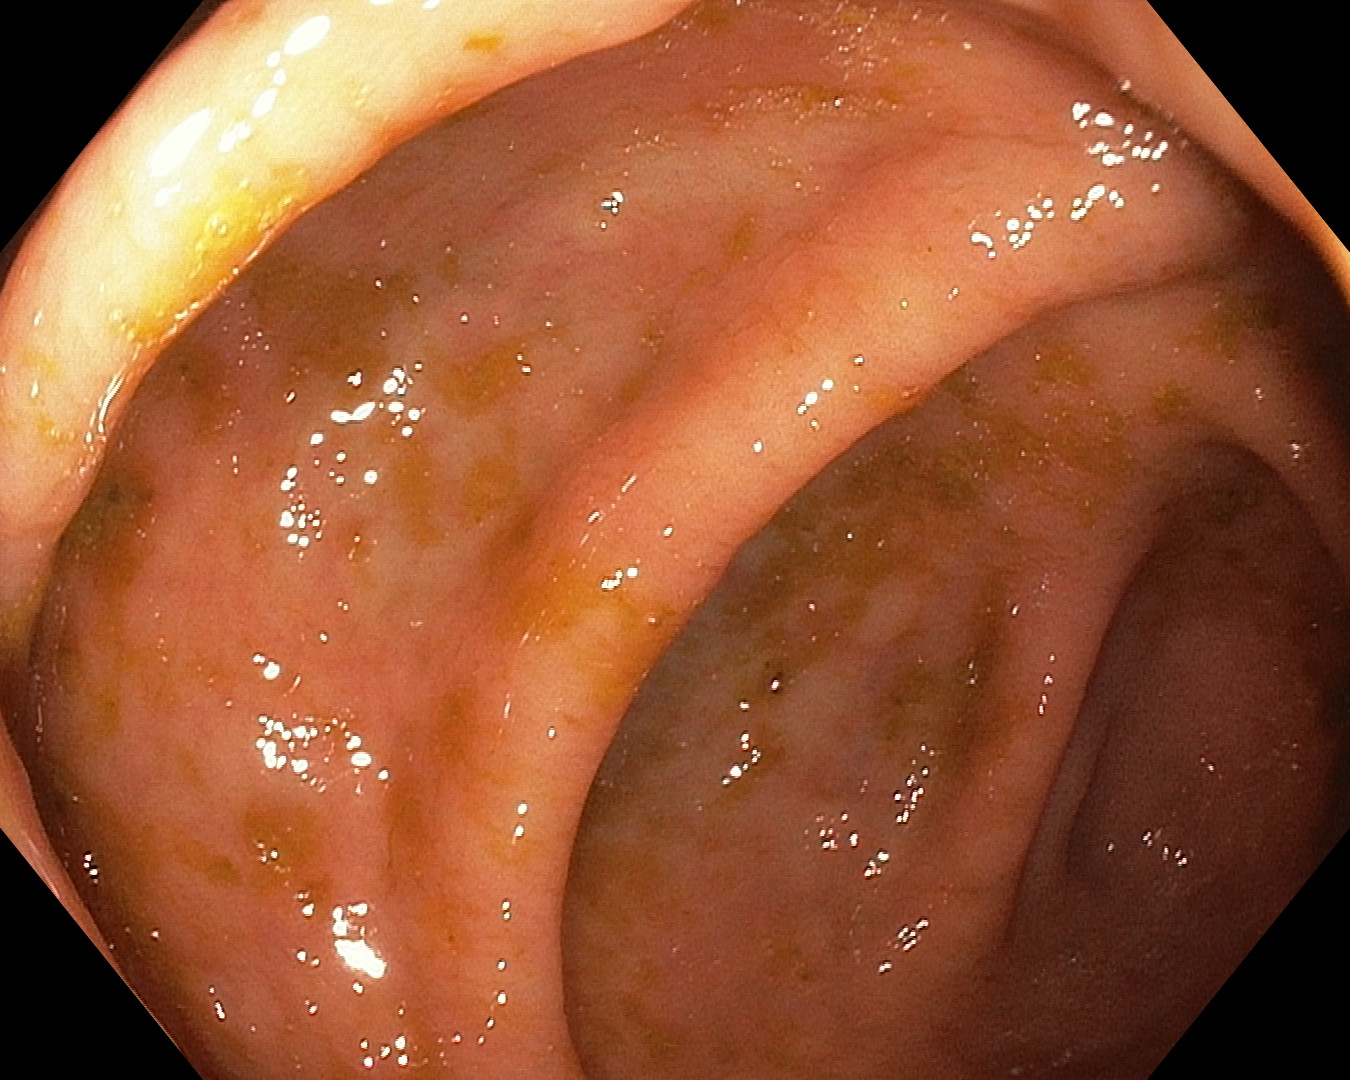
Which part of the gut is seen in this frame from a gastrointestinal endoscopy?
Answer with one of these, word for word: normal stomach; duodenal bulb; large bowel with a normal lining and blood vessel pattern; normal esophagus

large bowel with a normal lining and blood vessel pattern